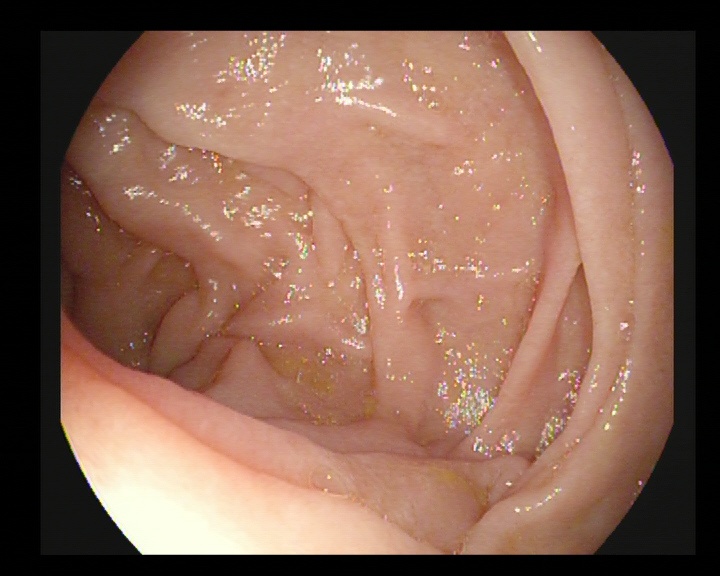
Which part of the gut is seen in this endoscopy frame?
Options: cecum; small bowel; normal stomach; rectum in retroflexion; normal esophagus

small bowel